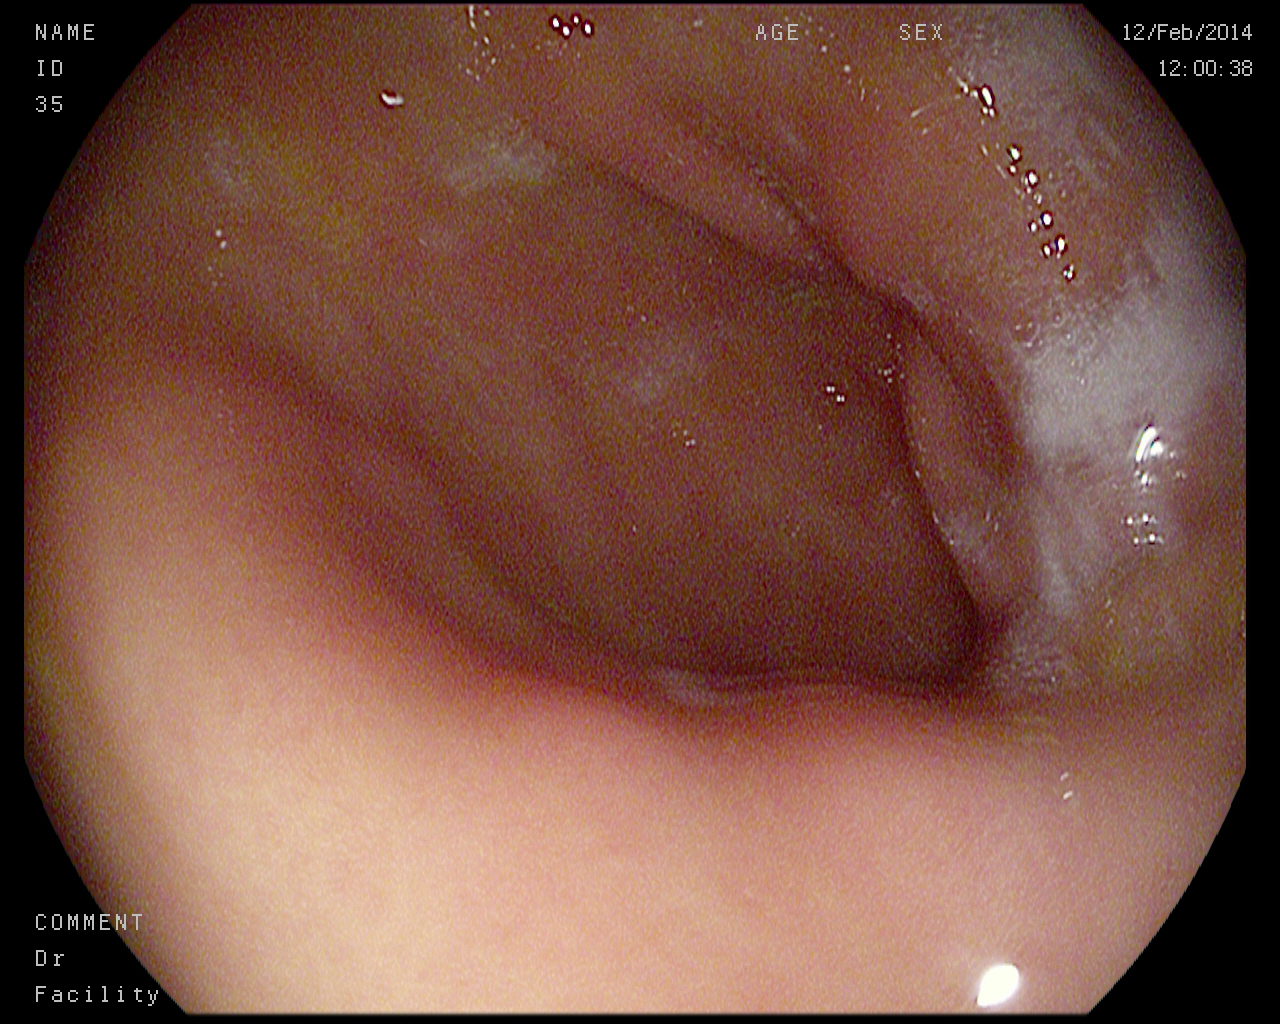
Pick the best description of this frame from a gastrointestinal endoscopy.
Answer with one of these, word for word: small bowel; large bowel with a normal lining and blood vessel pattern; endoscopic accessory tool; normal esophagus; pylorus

pylorus